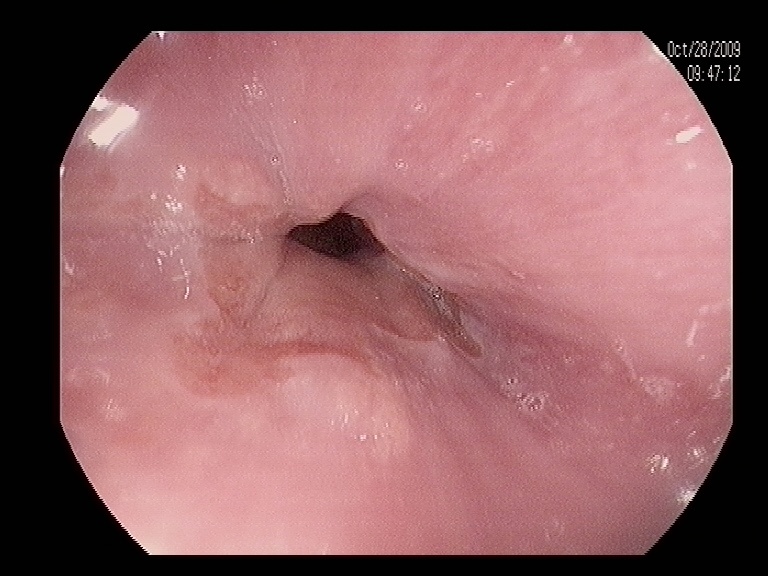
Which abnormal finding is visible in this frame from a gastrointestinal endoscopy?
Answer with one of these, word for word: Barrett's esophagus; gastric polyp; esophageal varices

Barrett's esophagus